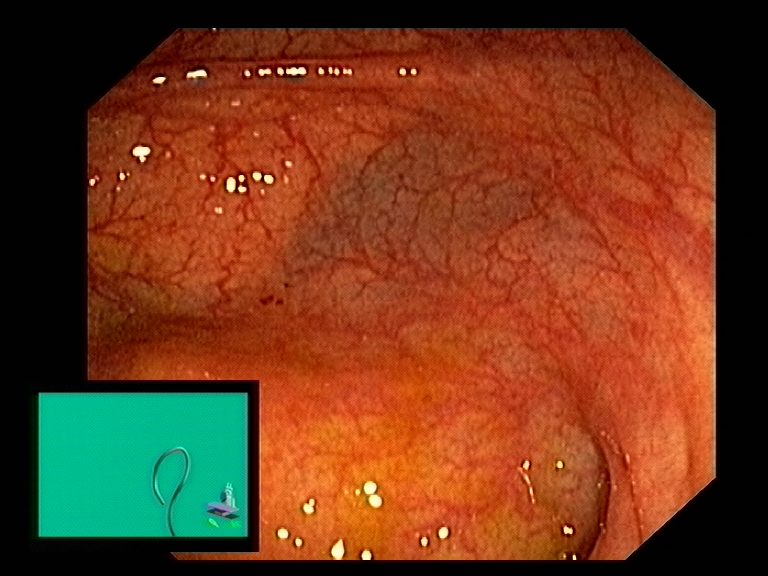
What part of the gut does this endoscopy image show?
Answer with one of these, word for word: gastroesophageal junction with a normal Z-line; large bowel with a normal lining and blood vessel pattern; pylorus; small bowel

large bowel with a normal lining and blood vessel pattern